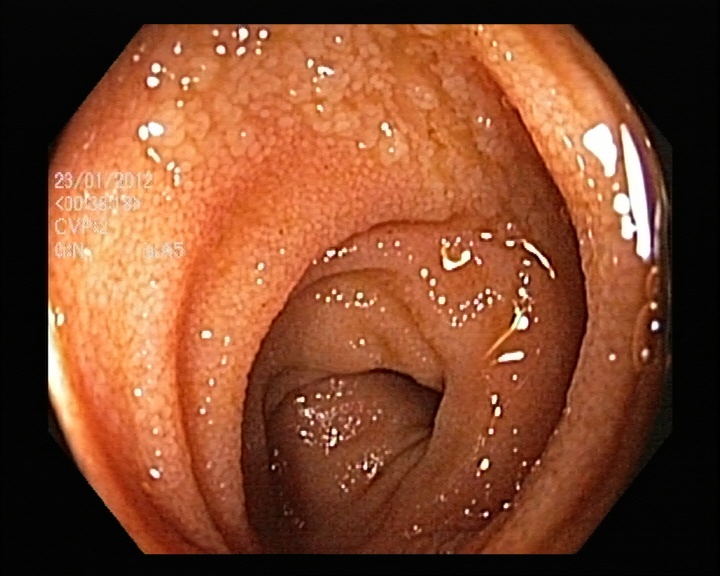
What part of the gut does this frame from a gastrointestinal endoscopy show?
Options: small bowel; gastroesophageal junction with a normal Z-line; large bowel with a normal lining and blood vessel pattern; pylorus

small bowel